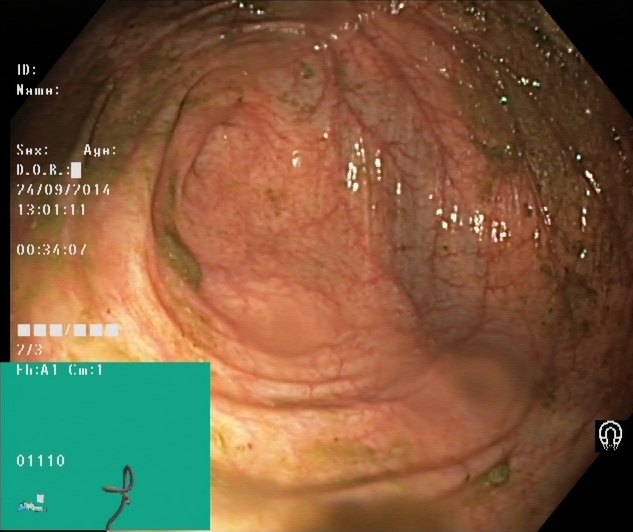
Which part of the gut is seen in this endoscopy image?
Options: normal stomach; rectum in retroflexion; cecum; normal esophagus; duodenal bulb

cecum